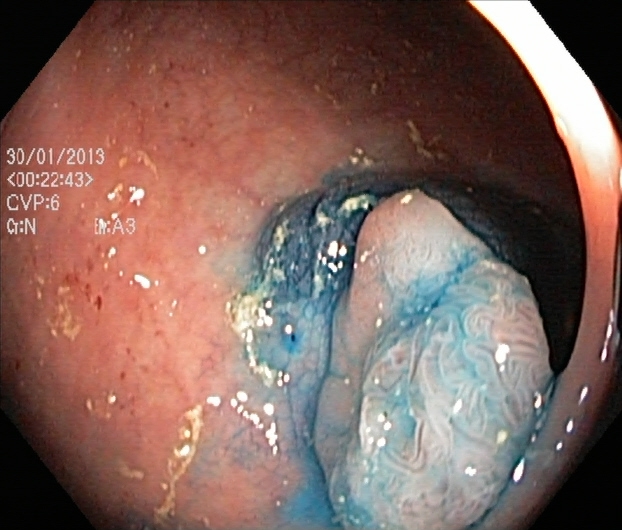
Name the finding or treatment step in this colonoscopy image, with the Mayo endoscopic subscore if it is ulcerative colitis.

dyed and lifted polyp (pre-resection)